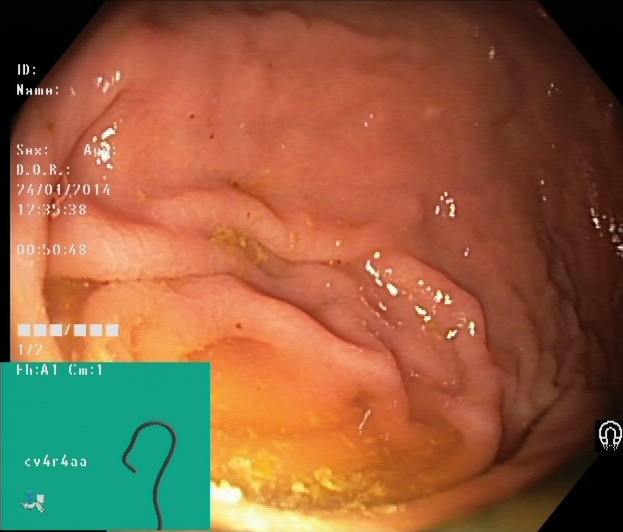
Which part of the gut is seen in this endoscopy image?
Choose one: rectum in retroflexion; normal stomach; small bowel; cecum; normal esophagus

cecum